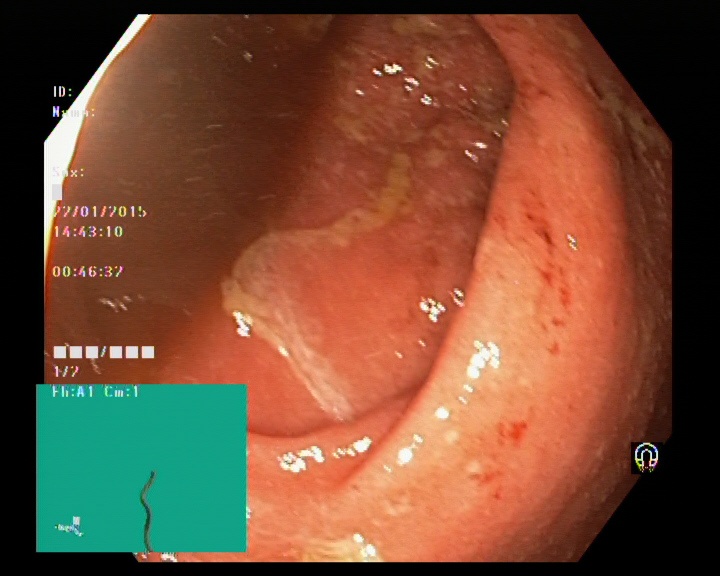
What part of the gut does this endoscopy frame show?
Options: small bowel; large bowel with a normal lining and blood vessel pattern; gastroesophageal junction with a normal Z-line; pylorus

large bowel with a normal lining and blood vessel pattern